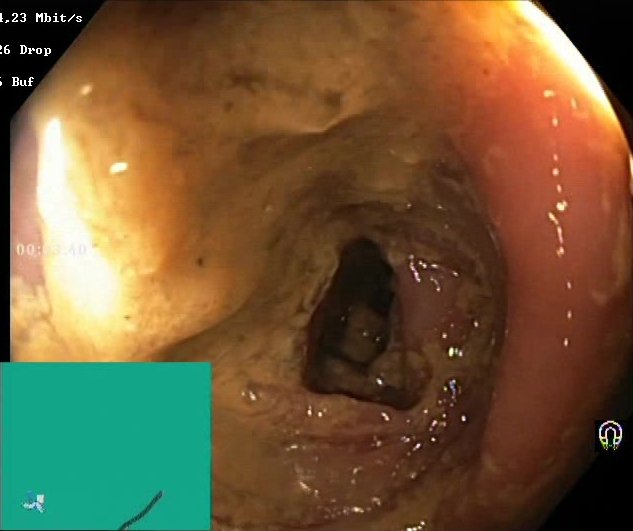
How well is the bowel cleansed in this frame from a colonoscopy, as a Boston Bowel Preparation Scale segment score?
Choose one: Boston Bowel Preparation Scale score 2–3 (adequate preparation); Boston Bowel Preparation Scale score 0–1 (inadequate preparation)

Boston Bowel Preparation Scale score 0–1 (inadequate preparation)